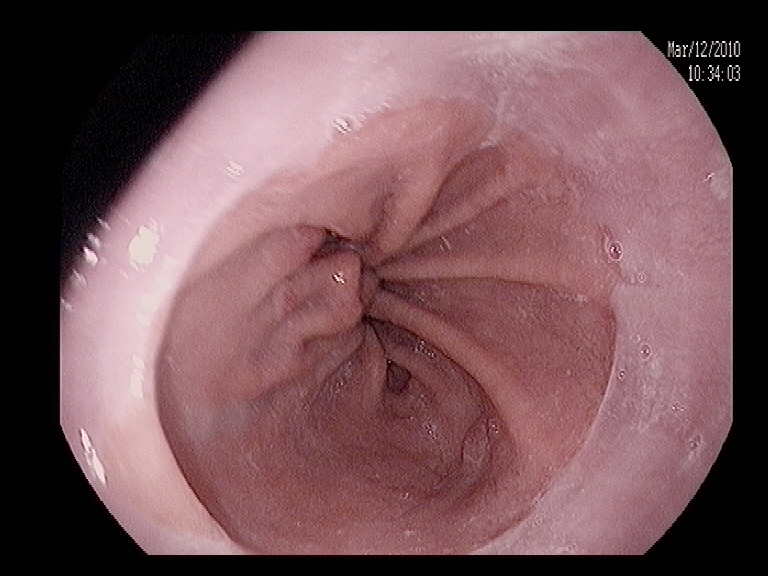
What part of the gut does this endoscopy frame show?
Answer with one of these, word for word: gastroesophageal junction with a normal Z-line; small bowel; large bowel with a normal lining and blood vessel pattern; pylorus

gastroesophageal junction with a normal Z-line